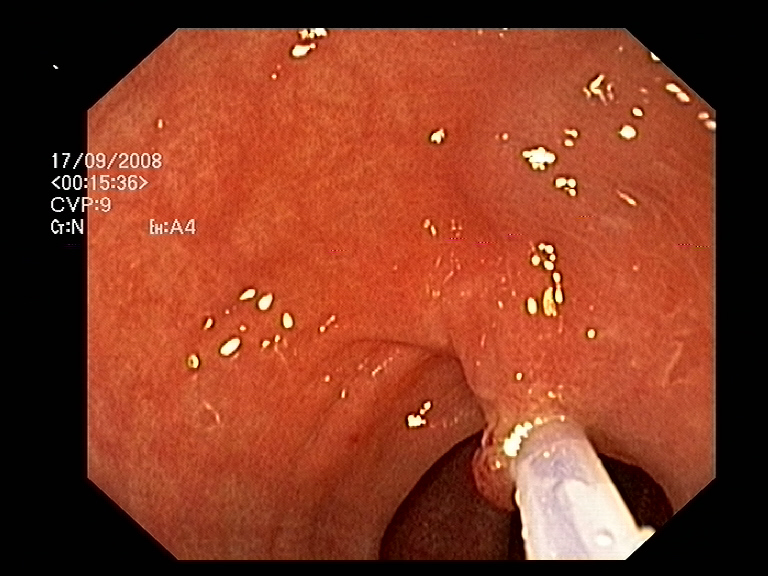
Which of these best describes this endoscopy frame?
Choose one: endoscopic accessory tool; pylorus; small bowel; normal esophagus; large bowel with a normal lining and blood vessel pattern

endoscopic accessory tool